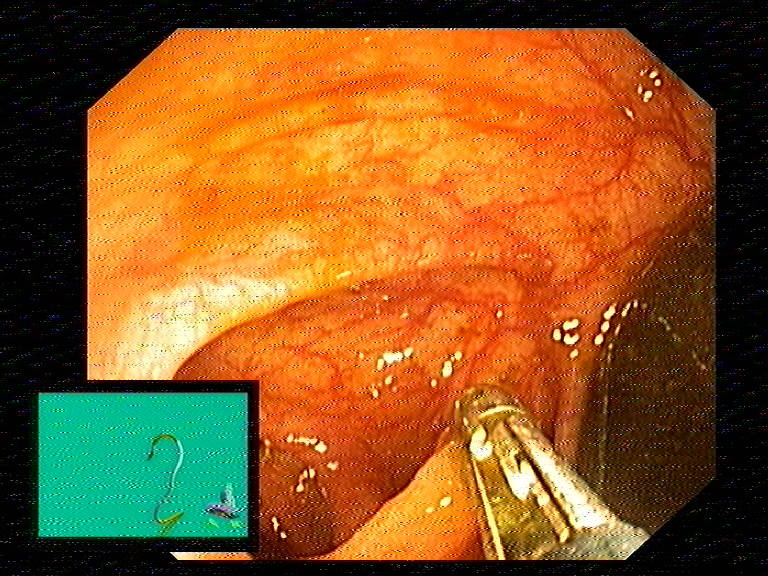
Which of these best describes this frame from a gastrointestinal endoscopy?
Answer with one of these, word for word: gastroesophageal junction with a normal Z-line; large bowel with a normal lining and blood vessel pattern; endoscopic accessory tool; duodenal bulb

endoscopic accessory tool